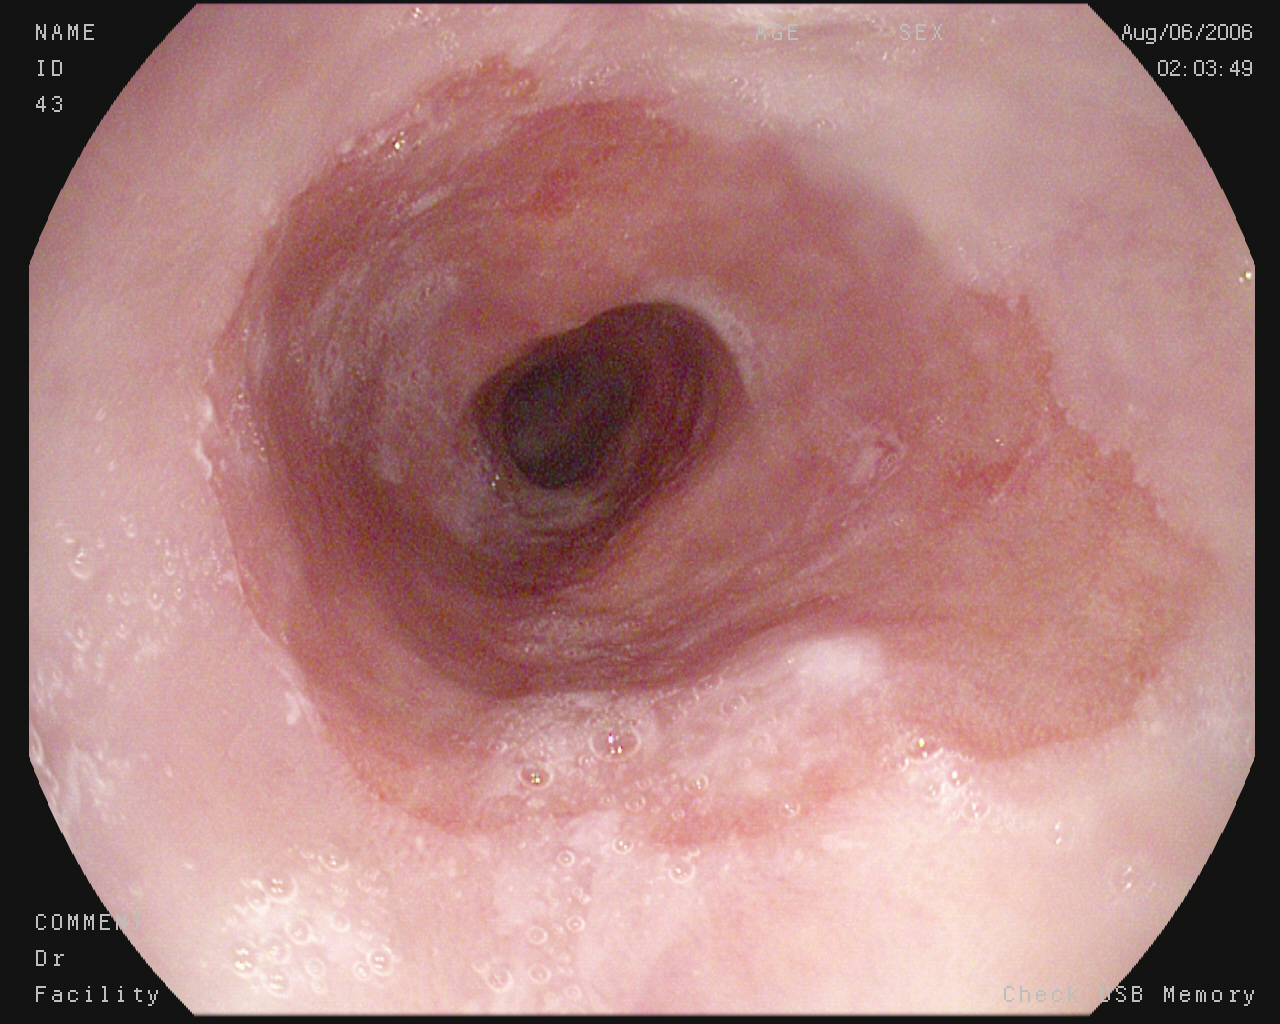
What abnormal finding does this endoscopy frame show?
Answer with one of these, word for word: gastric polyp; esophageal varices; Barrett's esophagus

Barrett's esophagus